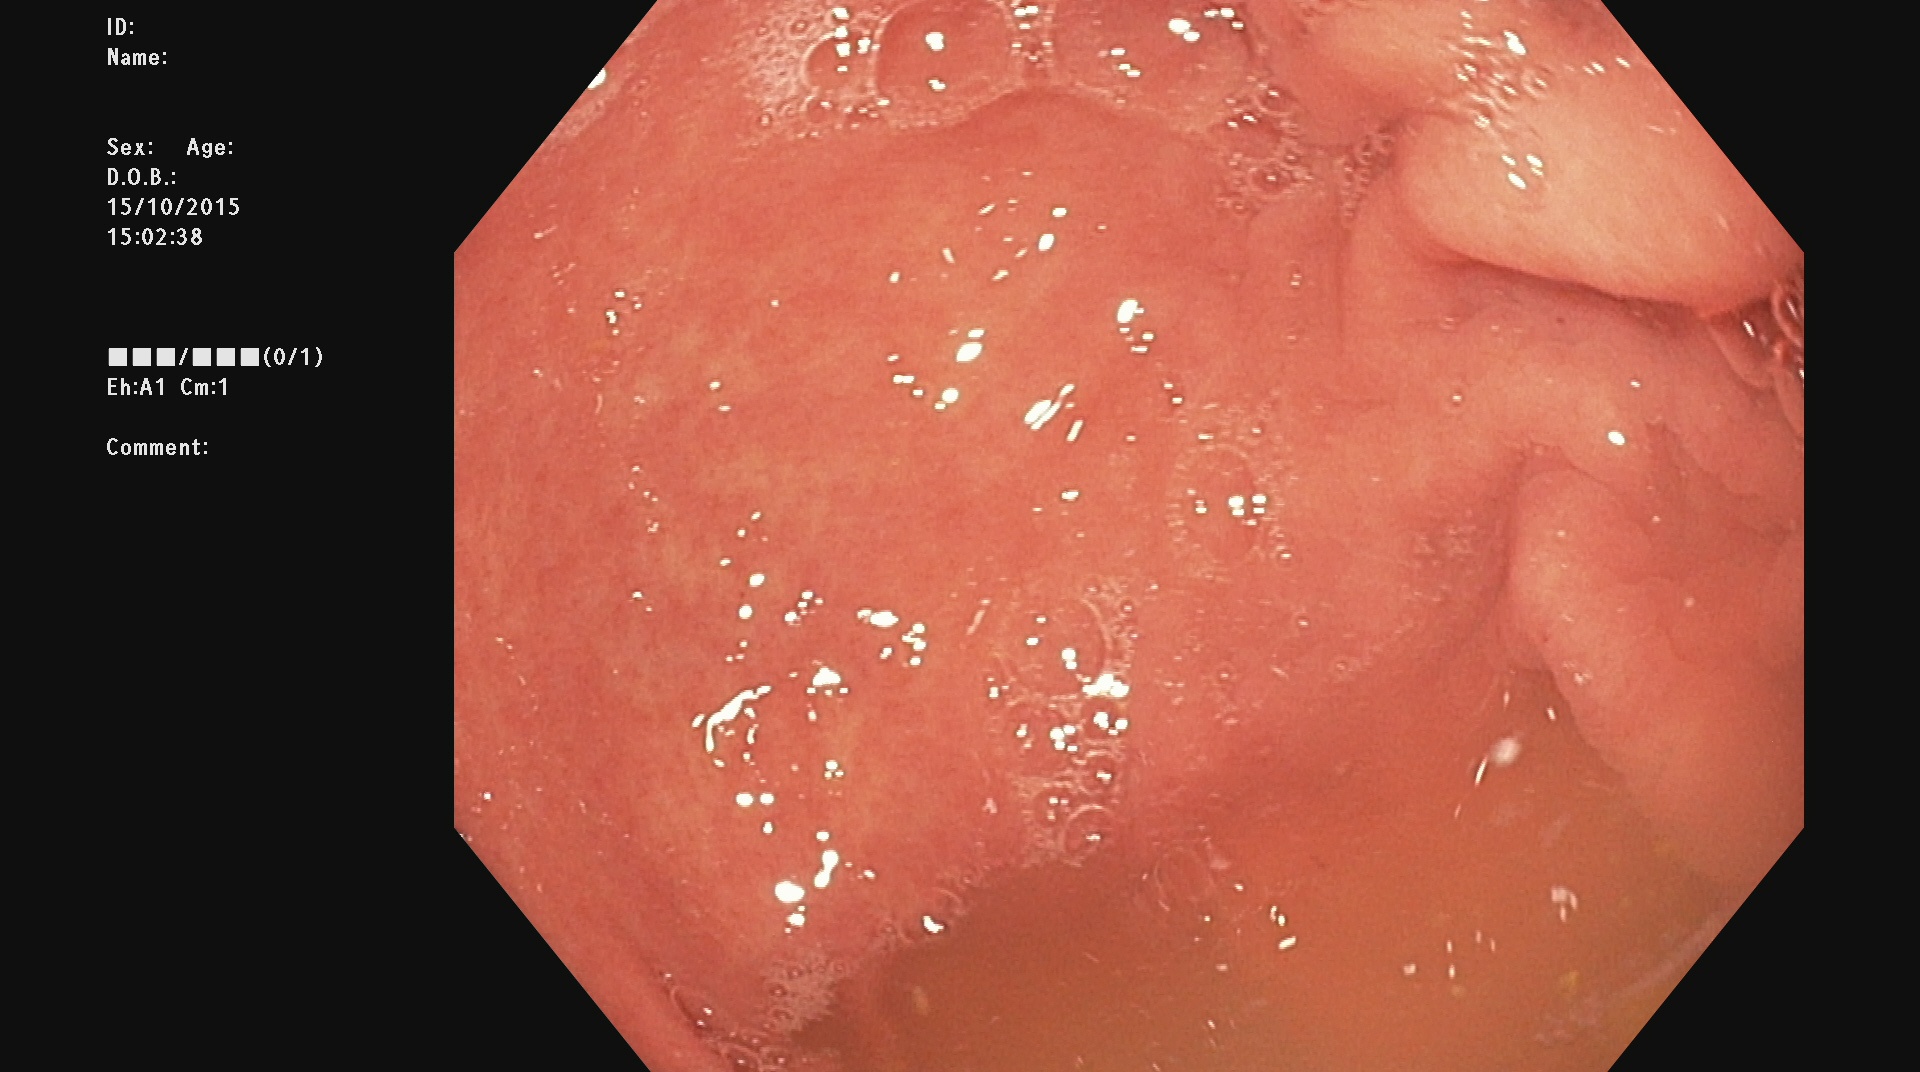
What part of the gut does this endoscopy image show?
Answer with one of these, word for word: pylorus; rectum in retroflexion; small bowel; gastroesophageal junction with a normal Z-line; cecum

pylorus